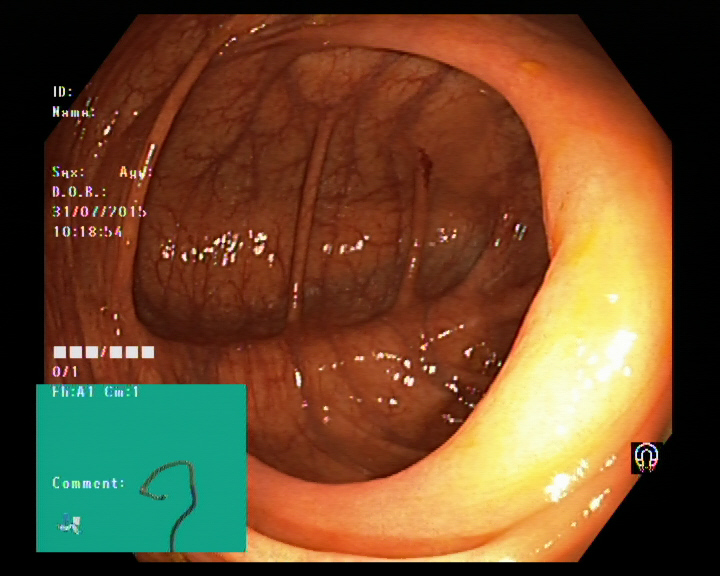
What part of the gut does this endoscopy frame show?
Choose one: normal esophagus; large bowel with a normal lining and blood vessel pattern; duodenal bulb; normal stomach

large bowel with a normal lining and blood vessel pattern